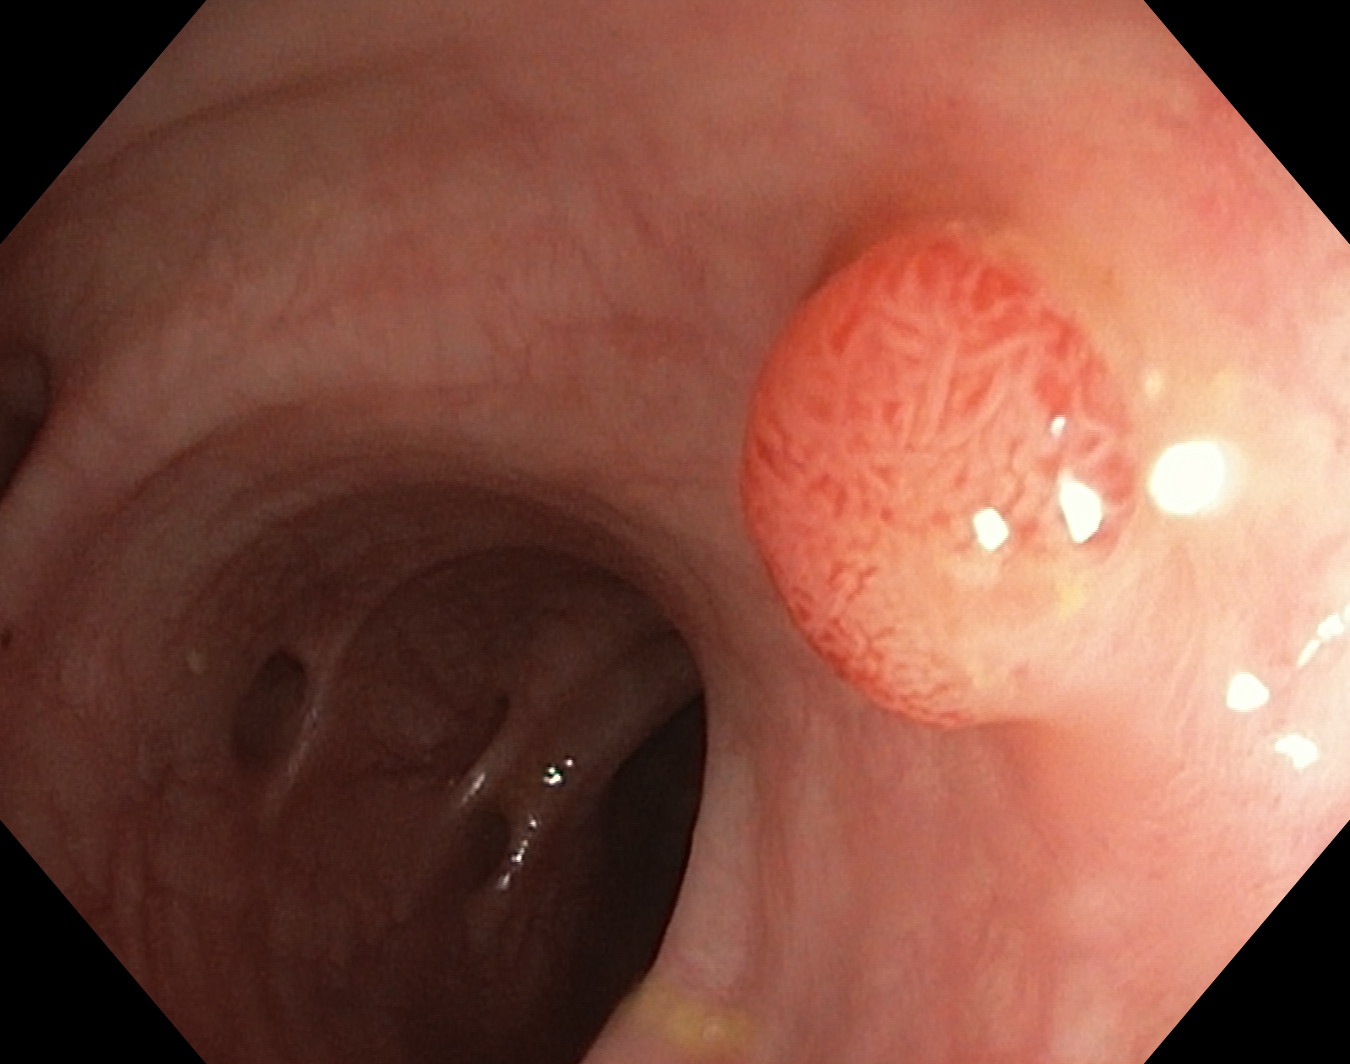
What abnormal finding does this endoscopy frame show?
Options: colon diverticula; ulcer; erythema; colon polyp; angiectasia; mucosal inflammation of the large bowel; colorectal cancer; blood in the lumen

colon polyp